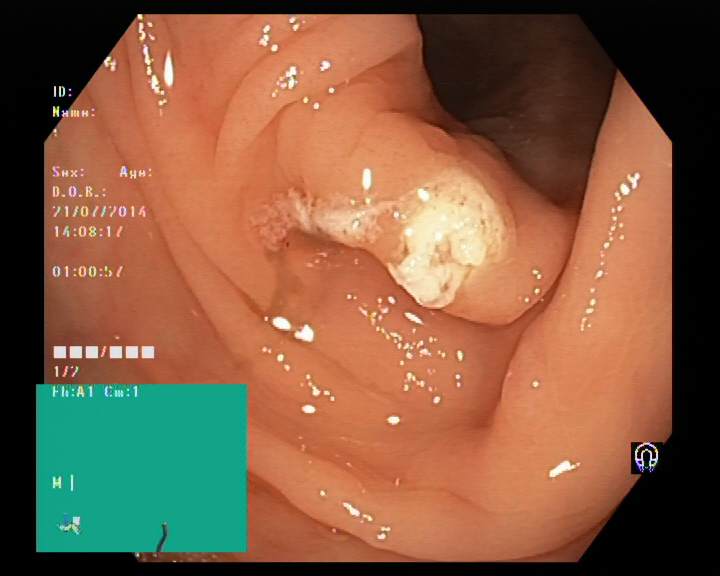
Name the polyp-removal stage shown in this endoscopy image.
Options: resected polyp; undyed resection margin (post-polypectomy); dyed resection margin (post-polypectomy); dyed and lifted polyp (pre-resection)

undyed resection margin (post-polypectomy)